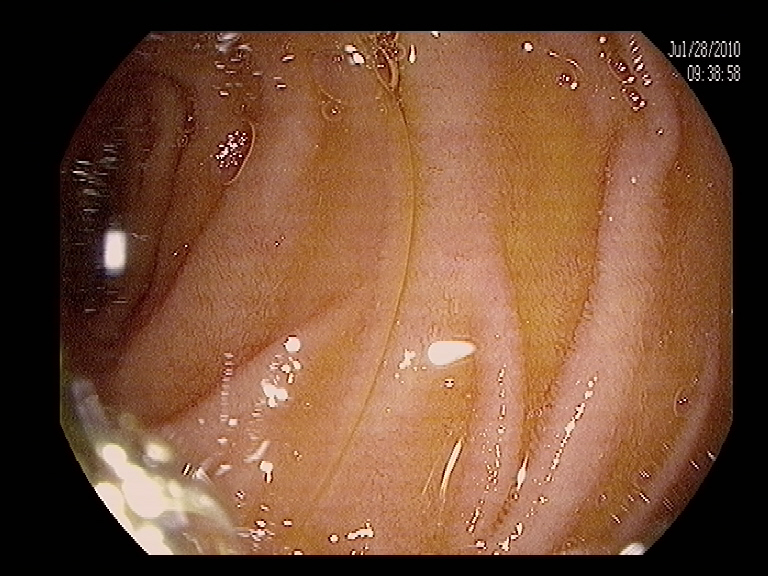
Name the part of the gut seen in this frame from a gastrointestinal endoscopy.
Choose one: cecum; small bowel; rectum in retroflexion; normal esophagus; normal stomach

small bowel